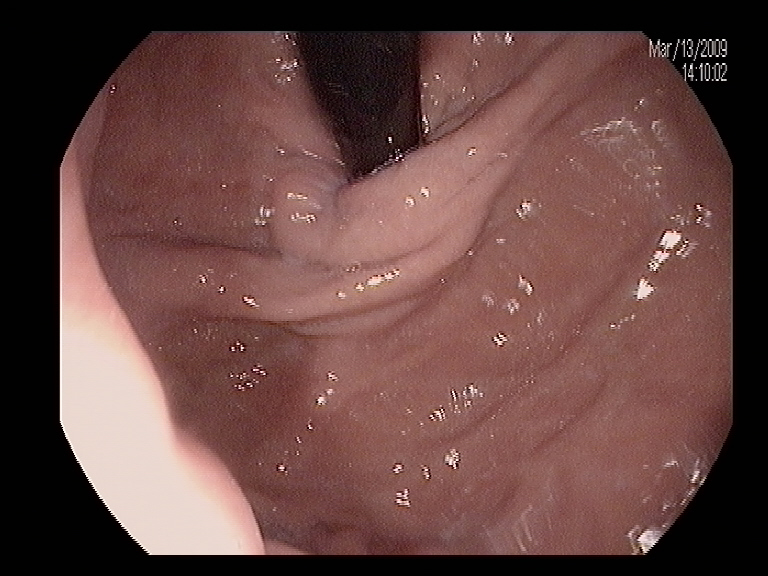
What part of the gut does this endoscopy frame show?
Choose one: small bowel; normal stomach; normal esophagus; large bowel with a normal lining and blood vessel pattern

normal stomach